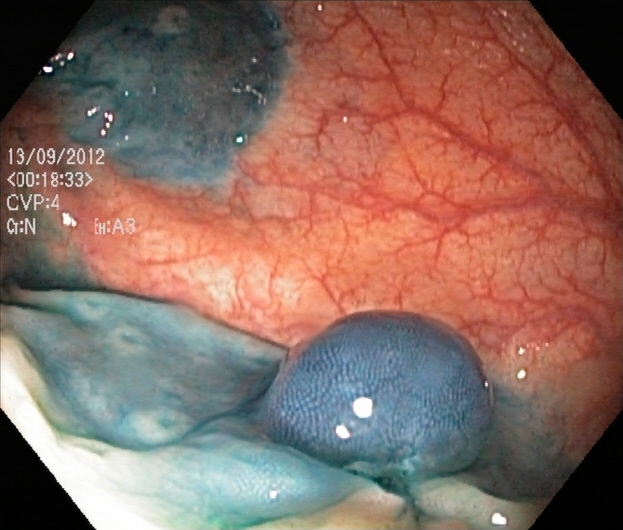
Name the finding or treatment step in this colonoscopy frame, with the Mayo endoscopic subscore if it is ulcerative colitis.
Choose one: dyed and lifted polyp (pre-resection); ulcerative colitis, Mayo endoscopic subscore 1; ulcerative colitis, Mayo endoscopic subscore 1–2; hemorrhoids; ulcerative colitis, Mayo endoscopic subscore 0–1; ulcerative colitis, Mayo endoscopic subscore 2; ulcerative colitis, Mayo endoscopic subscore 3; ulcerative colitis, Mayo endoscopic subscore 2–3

dyed and lifted polyp (pre-resection)